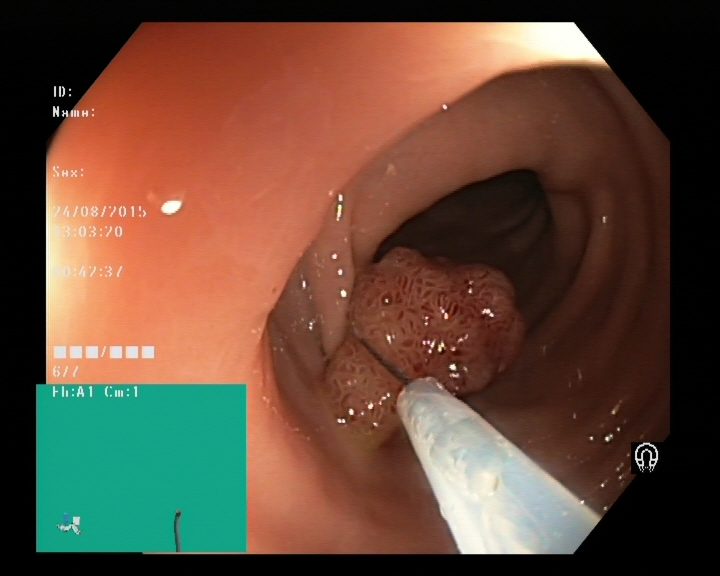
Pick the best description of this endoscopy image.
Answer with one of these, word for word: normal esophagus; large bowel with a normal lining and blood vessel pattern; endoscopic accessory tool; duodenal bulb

endoscopic accessory tool